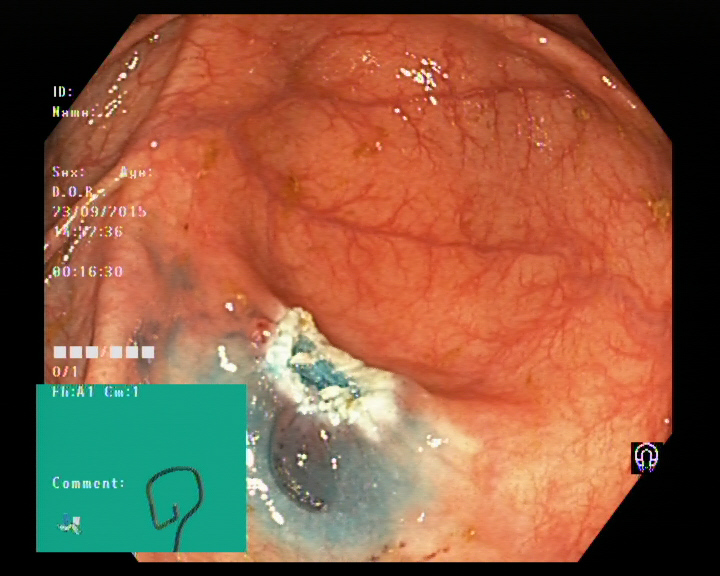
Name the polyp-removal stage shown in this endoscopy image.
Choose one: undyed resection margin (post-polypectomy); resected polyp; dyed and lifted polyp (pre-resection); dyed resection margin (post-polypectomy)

dyed resection margin (post-polypectomy)